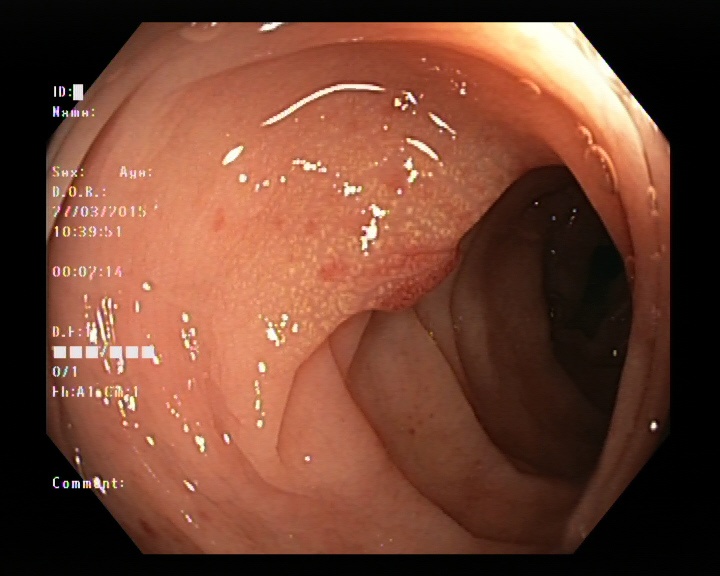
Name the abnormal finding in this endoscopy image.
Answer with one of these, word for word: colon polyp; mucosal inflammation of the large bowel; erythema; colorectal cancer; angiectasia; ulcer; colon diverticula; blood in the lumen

colon polyp